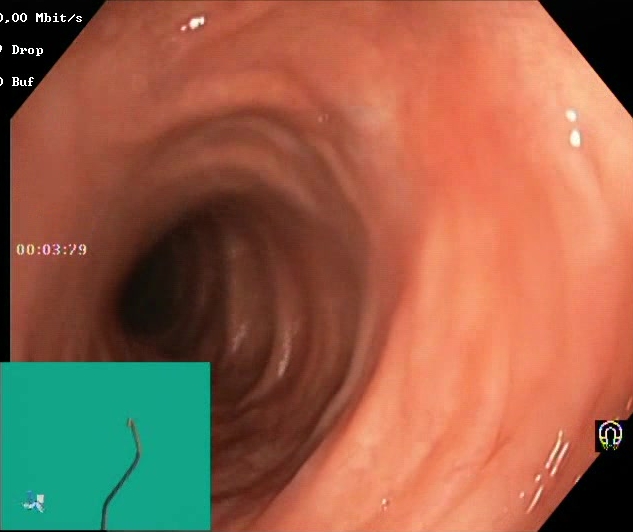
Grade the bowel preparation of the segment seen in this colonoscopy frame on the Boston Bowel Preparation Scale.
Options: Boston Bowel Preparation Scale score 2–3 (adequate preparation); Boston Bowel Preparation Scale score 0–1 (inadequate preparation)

Boston Bowel Preparation Scale score 2–3 (adequate preparation)